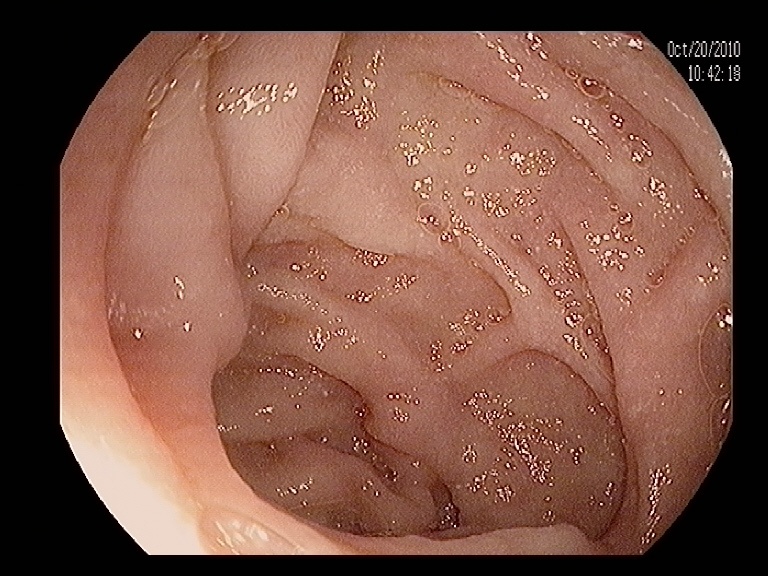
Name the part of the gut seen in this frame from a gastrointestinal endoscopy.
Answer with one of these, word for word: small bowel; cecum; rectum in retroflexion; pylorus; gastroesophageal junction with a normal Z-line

small bowel